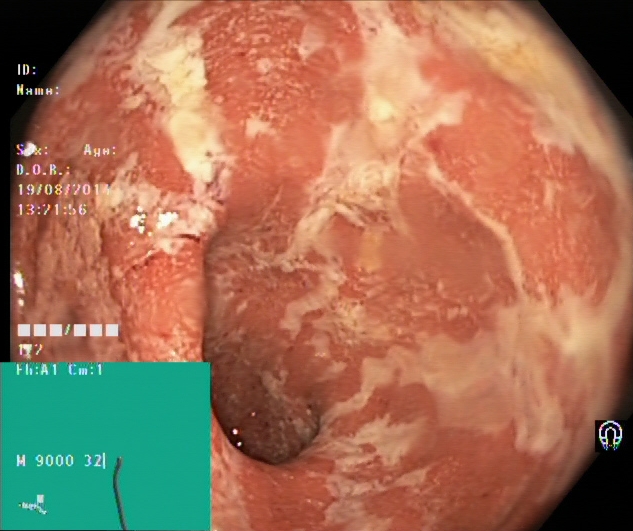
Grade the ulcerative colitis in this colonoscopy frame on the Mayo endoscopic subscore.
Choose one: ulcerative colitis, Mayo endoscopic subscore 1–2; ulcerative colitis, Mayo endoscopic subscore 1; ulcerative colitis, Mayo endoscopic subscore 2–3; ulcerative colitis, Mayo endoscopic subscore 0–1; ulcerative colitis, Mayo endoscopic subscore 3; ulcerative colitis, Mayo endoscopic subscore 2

ulcerative colitis, Mayo endoscopic subscore 2